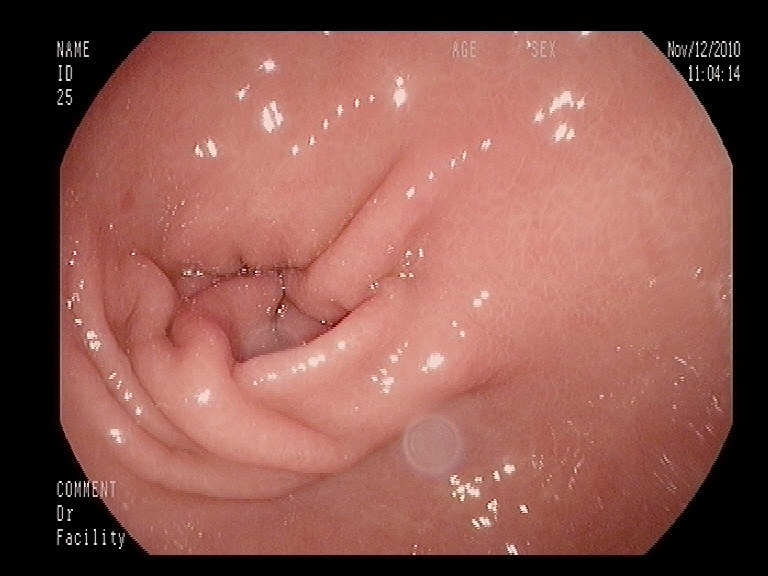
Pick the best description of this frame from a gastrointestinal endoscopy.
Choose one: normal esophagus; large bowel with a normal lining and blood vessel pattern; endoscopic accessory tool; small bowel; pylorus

pylorus